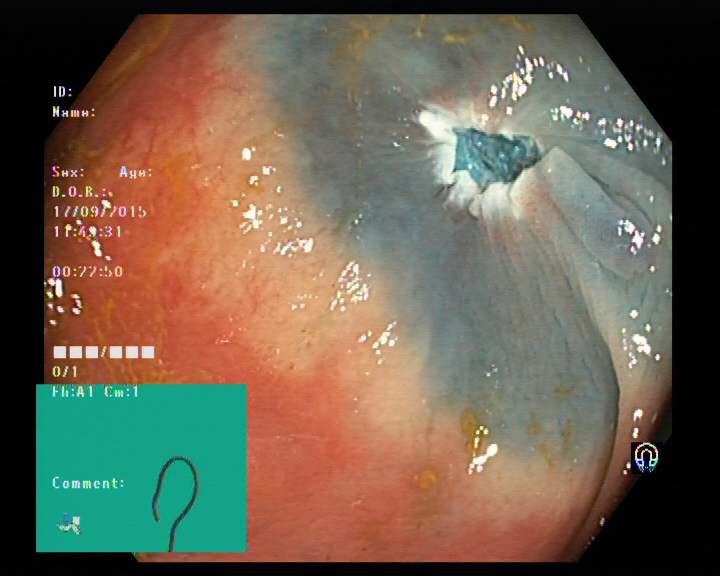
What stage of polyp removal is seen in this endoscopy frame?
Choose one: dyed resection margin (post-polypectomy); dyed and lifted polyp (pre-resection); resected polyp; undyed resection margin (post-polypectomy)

dyed resection margin (post-polypectomy)